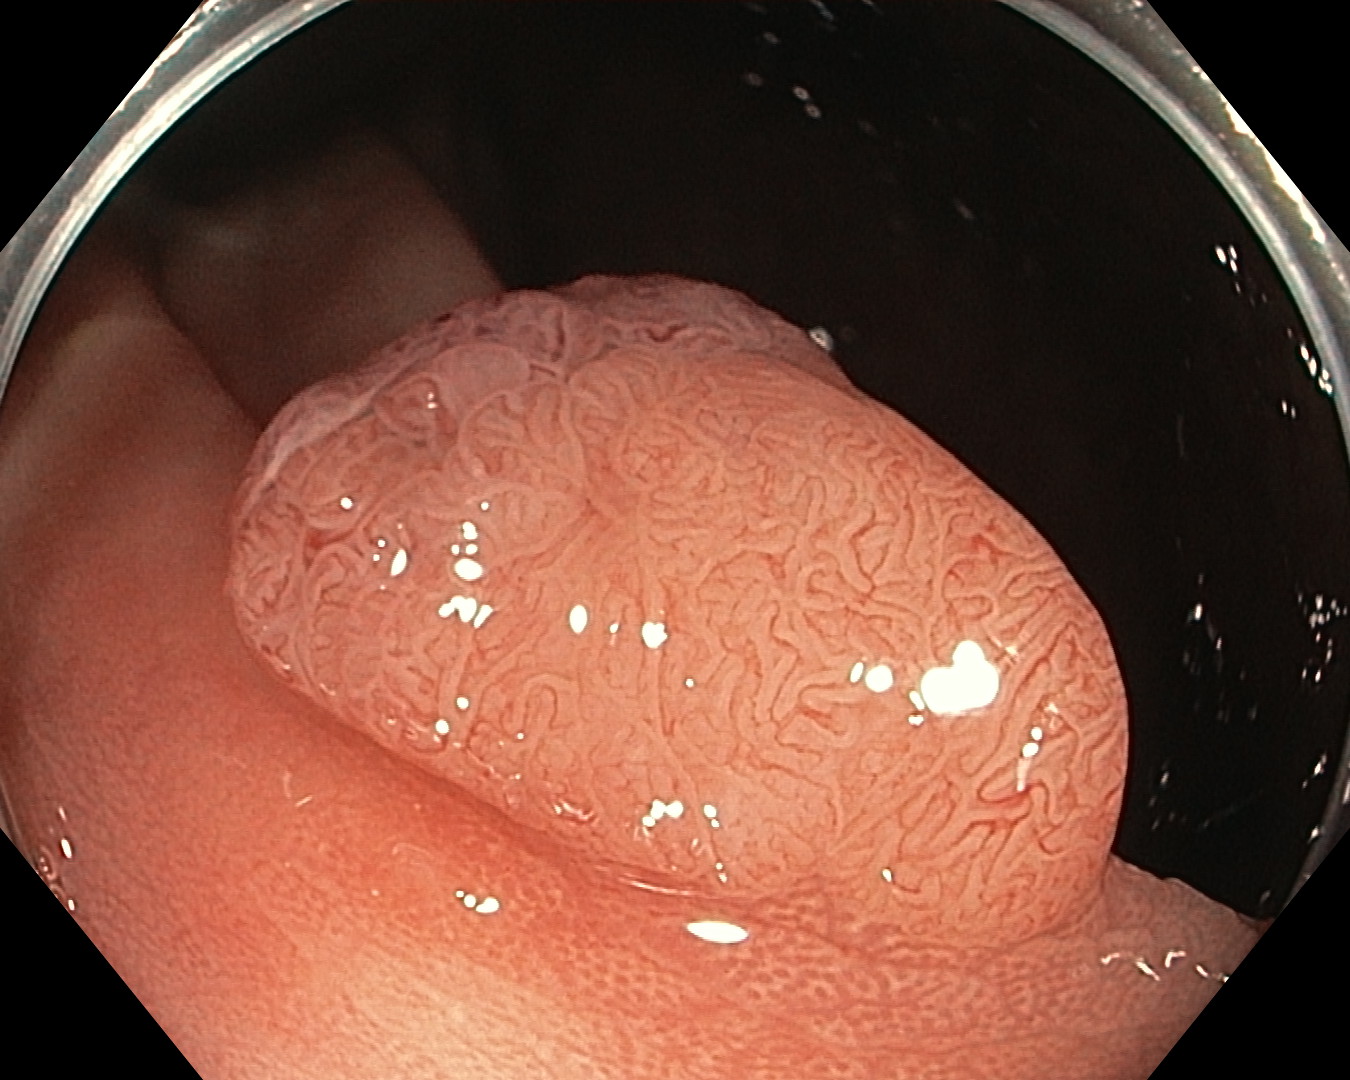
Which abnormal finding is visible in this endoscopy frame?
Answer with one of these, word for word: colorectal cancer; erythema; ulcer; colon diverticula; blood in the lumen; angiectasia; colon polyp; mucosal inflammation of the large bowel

colon polyp